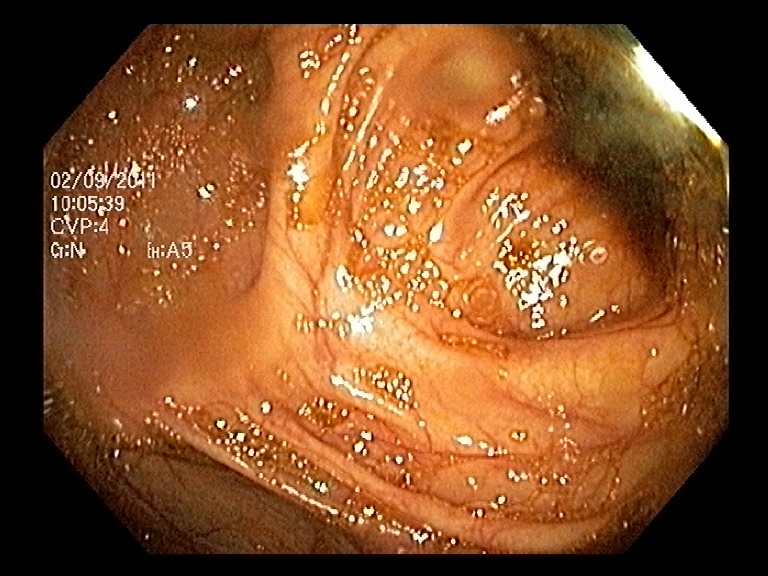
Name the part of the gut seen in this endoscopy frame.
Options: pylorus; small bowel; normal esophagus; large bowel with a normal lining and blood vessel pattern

large bowel with a normal lining and blood vessel pattern